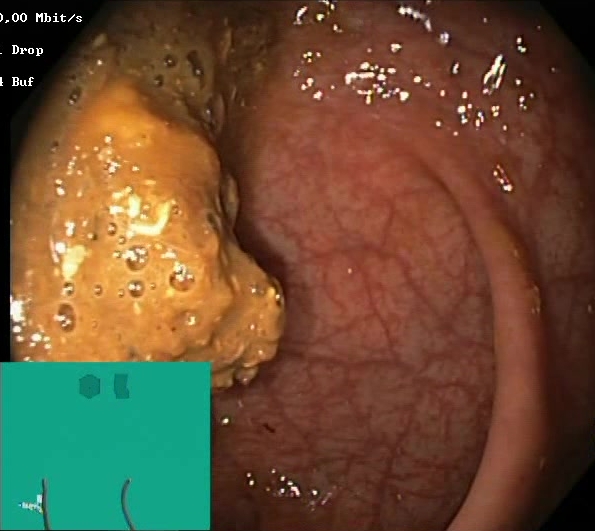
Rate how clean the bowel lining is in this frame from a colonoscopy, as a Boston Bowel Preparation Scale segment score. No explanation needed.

Boston Bowel Preparation Scale score 0–1 (inadequate preparation)